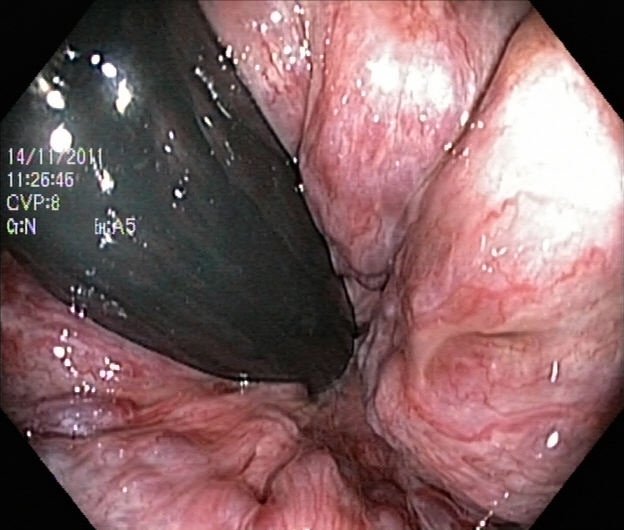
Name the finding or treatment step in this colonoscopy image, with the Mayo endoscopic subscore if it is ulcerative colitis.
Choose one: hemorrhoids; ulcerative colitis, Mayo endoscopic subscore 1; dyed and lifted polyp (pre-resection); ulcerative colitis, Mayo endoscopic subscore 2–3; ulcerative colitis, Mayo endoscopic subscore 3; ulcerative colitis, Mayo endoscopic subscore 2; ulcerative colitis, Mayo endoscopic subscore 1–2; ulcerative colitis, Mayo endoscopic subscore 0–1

hemorrhoids